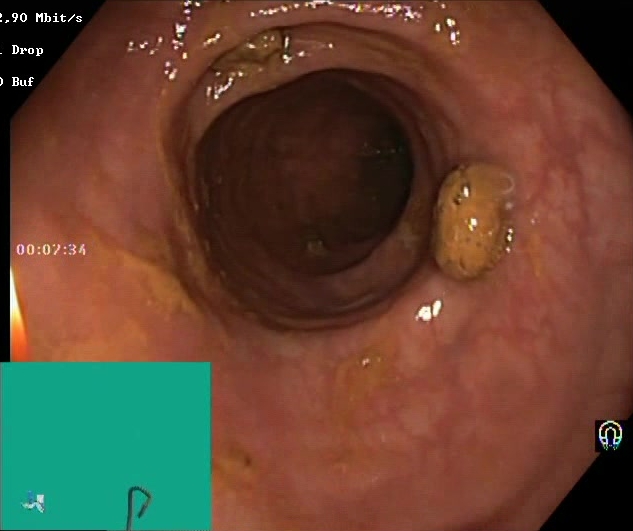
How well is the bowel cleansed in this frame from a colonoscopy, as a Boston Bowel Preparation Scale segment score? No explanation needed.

Boston Bowel Preparation Scale score 2–3 (adequate preparation)